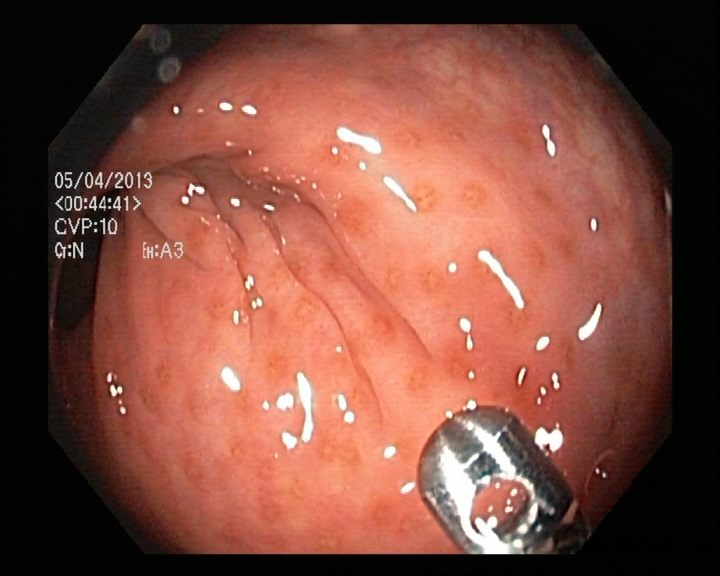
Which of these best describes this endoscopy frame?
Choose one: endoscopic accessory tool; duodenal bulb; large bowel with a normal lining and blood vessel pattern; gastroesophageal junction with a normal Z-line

endoscopic accessory tool